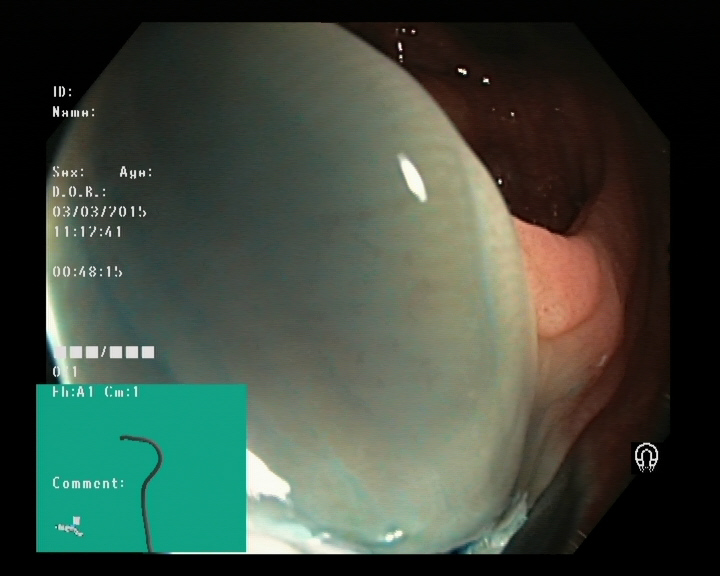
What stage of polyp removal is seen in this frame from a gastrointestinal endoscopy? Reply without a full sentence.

dyed and lifted polyp (pre-resection)